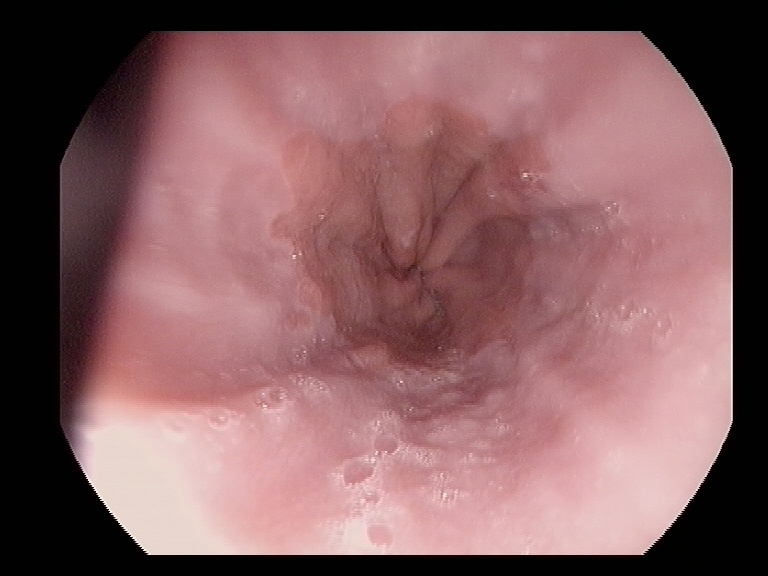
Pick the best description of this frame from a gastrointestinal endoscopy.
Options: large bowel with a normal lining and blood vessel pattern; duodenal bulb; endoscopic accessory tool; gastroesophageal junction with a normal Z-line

gastroesophageal junction with a normal Z-line